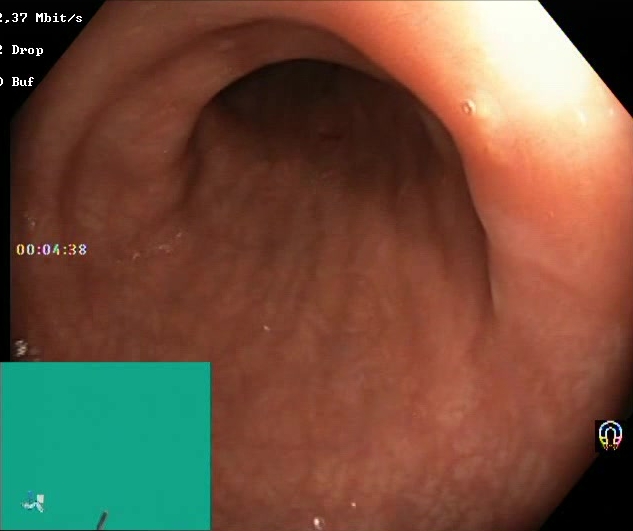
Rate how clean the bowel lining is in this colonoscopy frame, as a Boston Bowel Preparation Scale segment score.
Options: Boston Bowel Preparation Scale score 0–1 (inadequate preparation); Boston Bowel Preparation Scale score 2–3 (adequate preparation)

Boston Bowel Preparation Scale score 2–3 (adequate preparation)